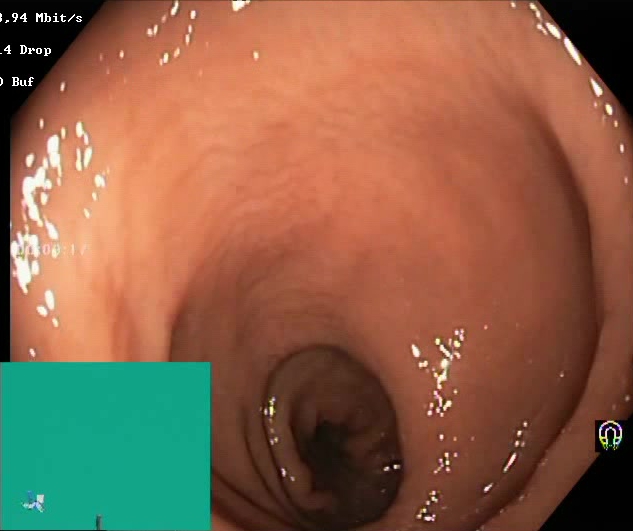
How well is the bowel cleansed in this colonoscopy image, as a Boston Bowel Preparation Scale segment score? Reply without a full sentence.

Boston Bowel Preparation Scale score 2–3 (adequate preparation)